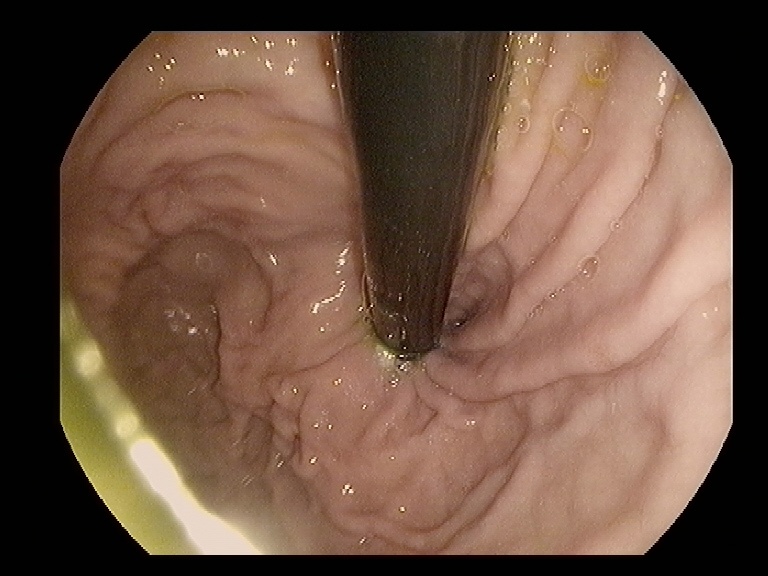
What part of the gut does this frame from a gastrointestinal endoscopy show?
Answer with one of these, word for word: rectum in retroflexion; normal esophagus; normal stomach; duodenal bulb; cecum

normal stomach